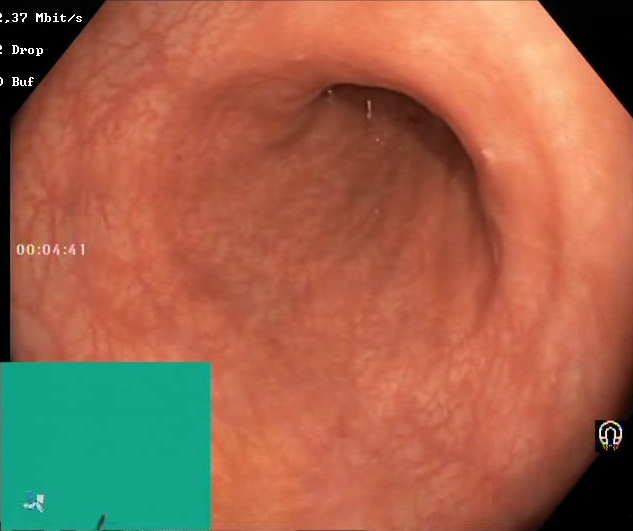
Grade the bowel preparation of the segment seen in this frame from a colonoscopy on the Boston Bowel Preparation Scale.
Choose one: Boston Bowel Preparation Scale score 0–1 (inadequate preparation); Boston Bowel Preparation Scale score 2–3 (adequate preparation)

Boston Bowel Preparation Scale score 2–3 (adequate preparation)